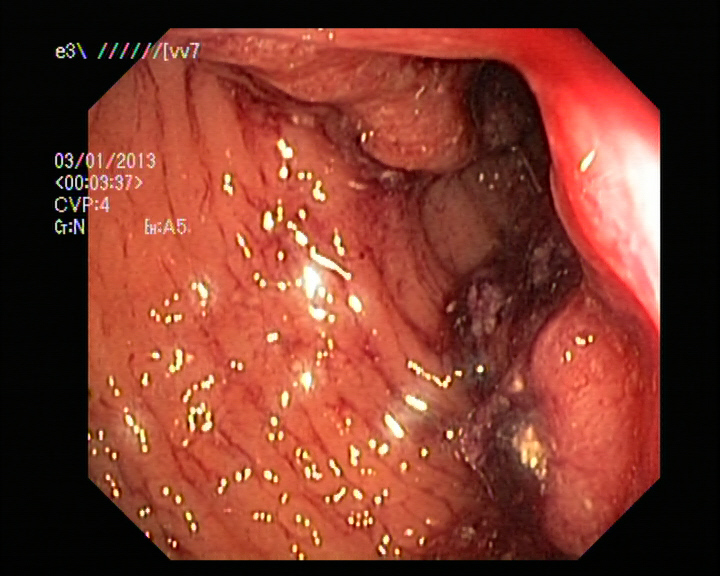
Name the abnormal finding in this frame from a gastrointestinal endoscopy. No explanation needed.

colorectal cancer